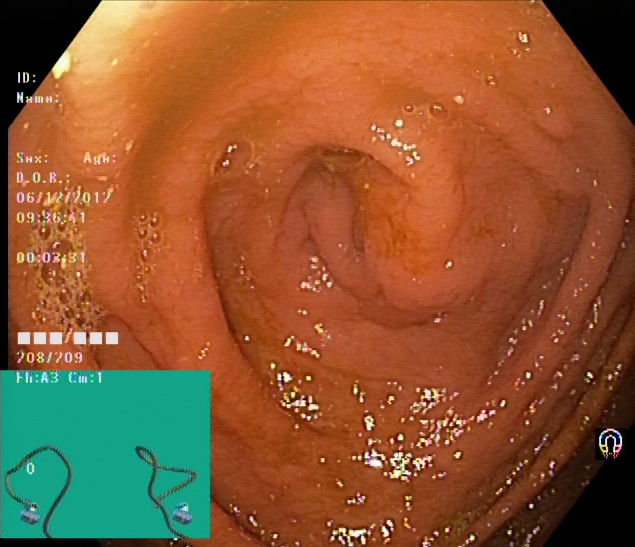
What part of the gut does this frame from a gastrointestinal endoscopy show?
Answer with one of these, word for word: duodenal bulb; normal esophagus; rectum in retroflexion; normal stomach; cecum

cecum